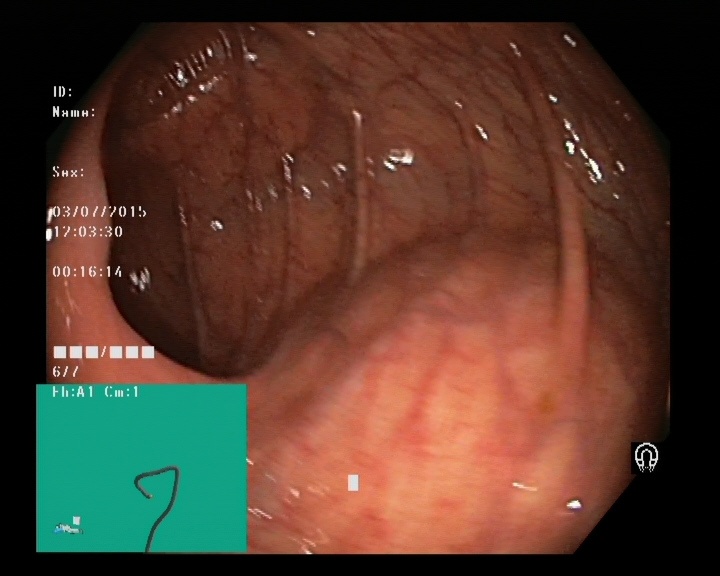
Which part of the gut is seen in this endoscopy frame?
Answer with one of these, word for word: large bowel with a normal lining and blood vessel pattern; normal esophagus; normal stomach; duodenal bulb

large bowel with a normal lining and blood vessel pattern